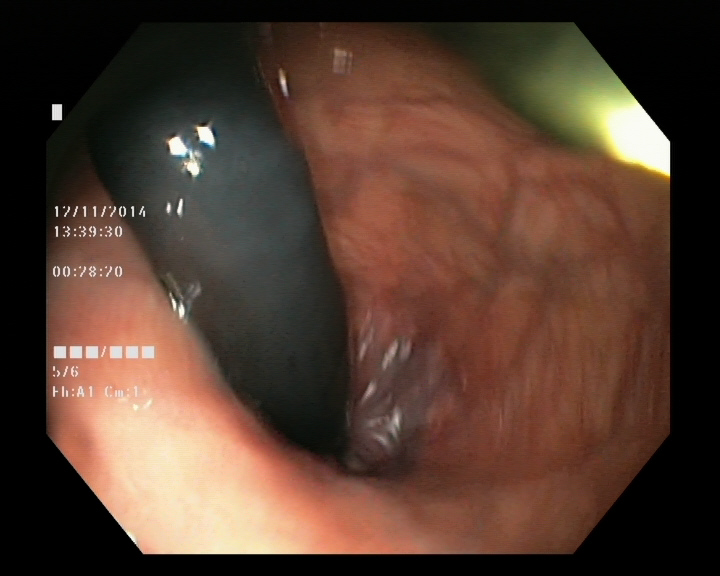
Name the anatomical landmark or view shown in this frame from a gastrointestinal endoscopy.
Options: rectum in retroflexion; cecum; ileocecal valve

rectum in retroflexion